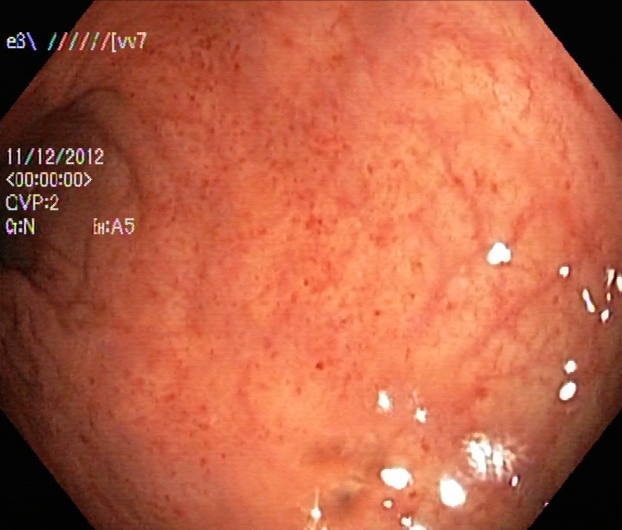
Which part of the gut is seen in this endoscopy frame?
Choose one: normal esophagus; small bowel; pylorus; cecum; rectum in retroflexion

cecum